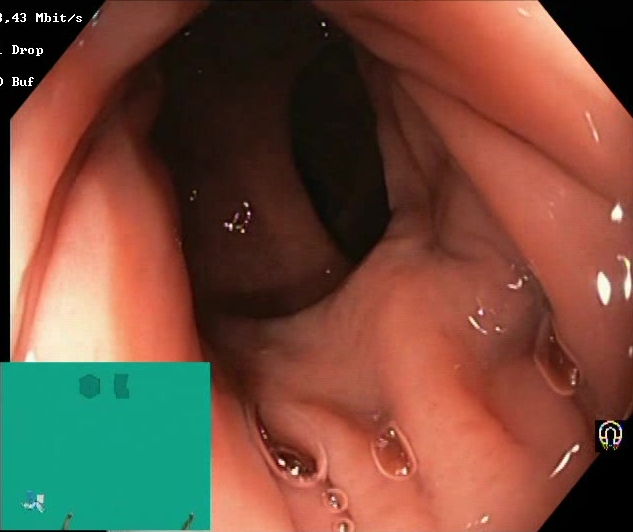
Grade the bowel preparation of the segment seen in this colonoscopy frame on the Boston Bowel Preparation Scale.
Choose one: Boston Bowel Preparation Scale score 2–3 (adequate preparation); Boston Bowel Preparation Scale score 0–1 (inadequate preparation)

Boston Bowel Preparation Scale score 2–3 (adequate preparation)